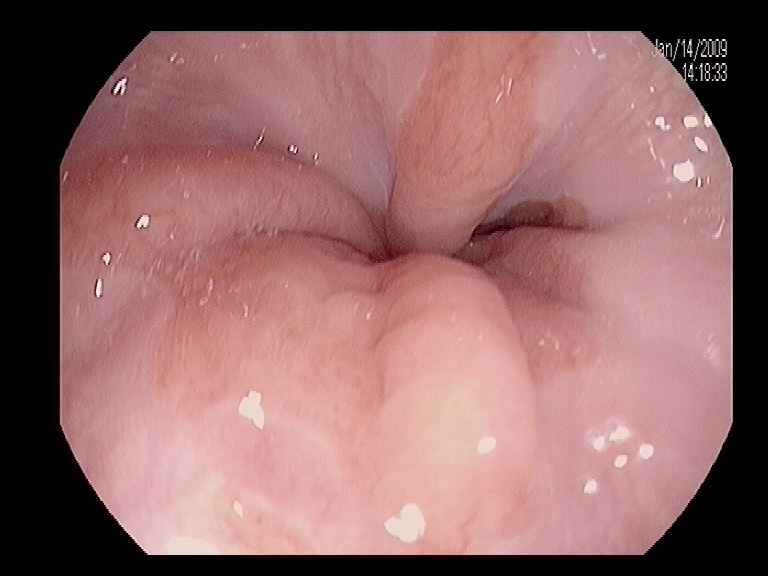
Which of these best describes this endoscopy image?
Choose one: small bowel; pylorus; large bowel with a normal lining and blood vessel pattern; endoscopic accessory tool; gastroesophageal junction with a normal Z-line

gastroesophageal junction with a normal Z-line